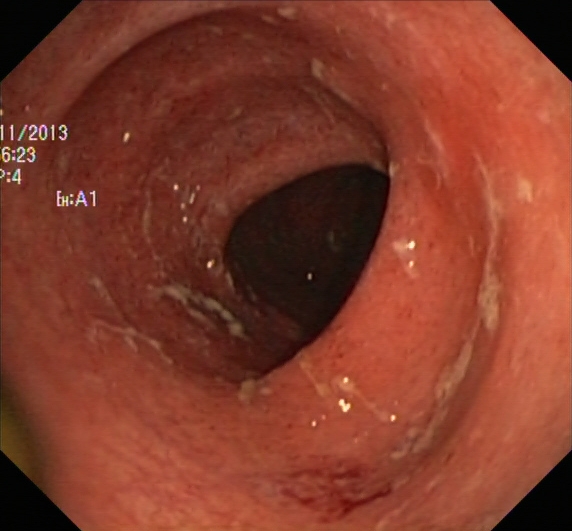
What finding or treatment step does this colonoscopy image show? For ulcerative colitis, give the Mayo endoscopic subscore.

ulcerative colitis, Mayo endoscopic subscore 1